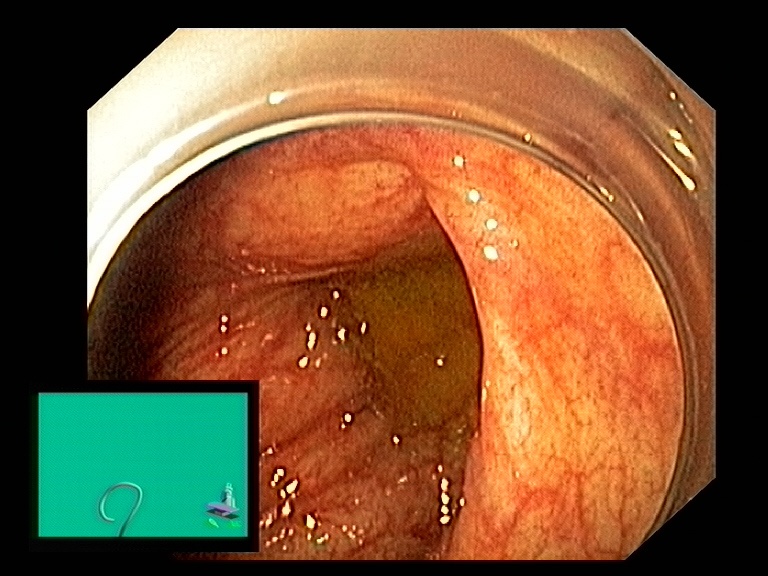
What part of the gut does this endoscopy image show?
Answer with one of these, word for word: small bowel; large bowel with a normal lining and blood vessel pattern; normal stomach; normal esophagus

large bowel with a normal lining and blood vessel pattern